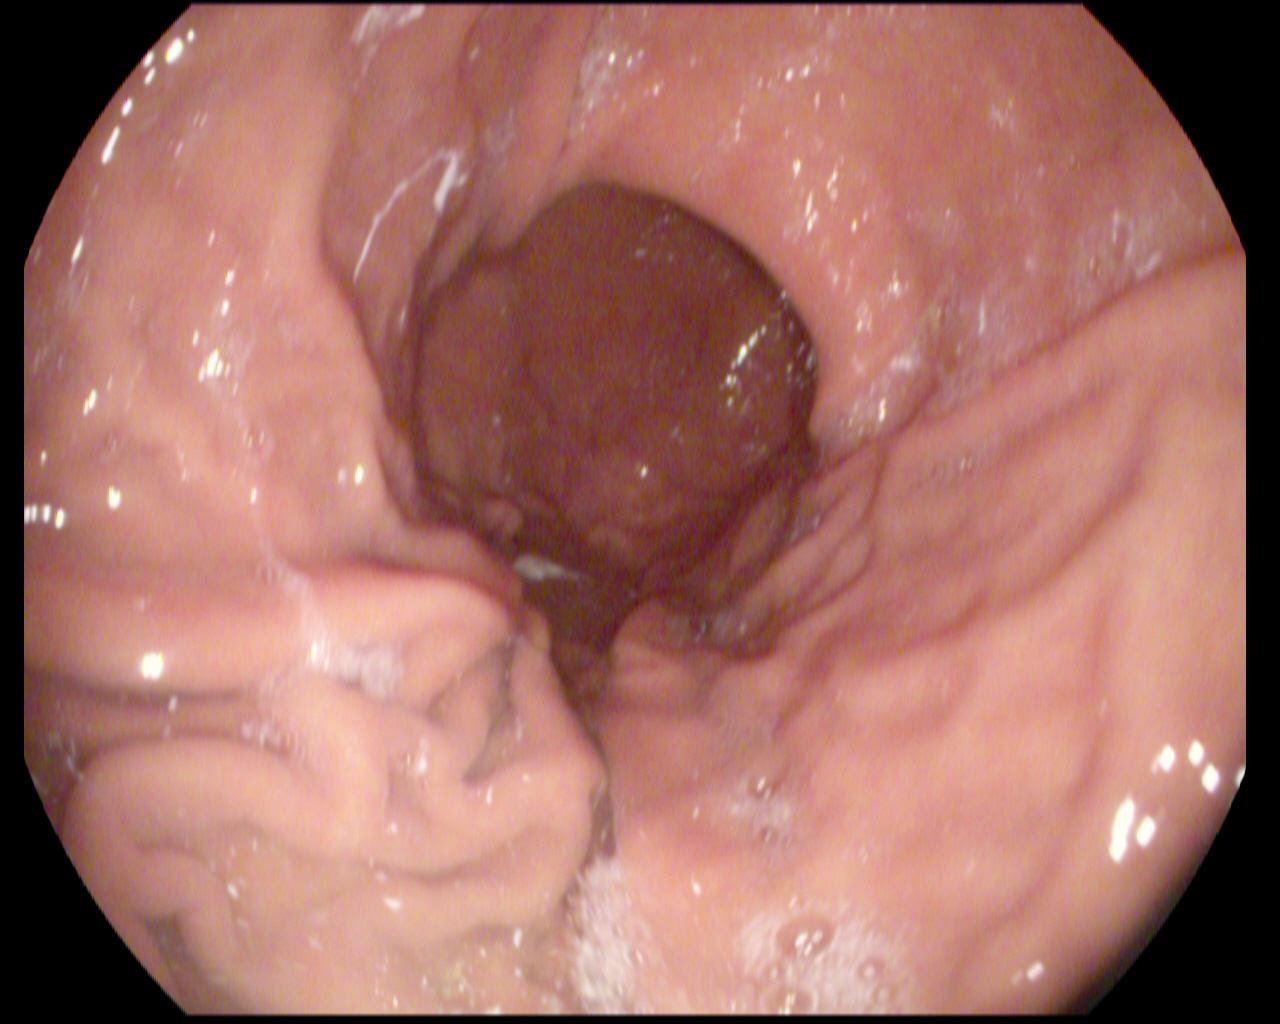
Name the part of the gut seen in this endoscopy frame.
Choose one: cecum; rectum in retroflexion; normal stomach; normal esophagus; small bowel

normal stomach